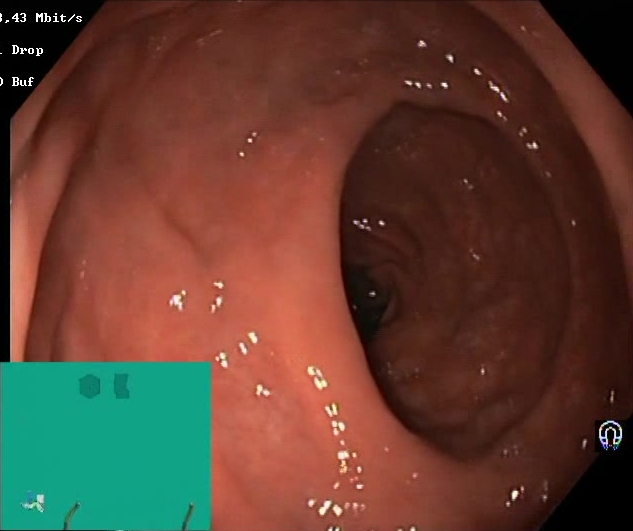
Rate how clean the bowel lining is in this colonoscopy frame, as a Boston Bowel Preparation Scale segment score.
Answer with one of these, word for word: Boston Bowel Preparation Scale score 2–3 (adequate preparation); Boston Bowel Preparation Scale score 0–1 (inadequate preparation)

Boston Bowel Preparation Scale score 2–3 (adequate preparation)